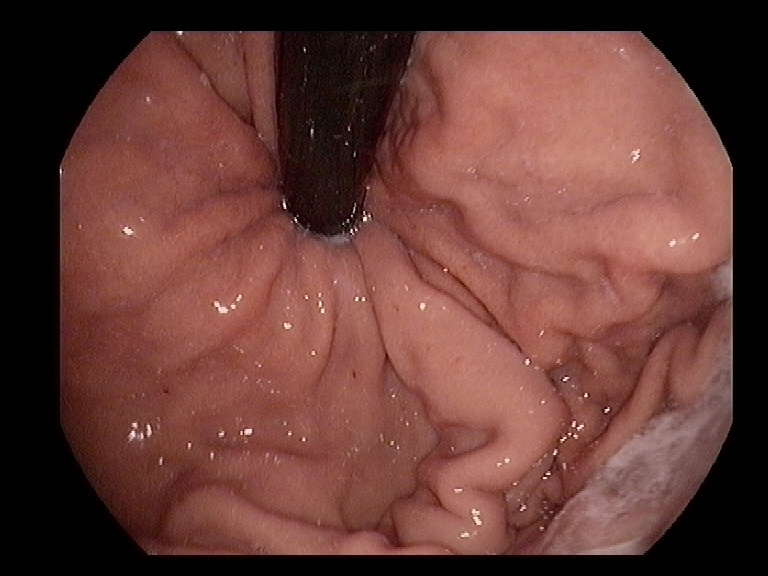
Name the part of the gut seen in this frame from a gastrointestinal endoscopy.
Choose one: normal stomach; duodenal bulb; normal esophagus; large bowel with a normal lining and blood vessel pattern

normal stomach